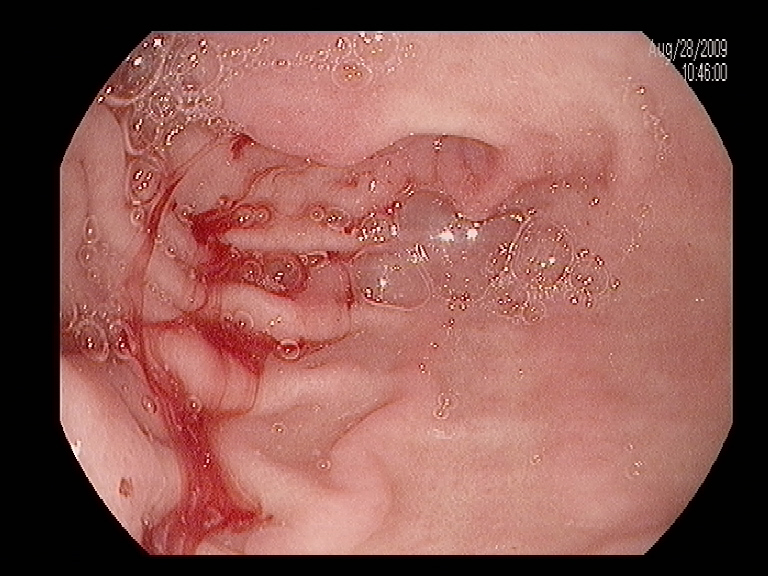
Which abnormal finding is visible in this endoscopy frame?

blood in the lumen